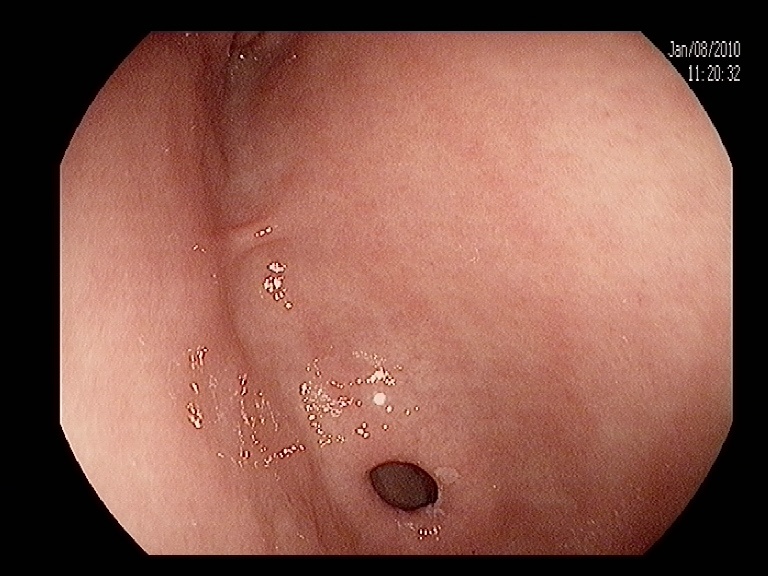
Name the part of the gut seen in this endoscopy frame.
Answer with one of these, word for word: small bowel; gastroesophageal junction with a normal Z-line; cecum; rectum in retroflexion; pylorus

pylorus